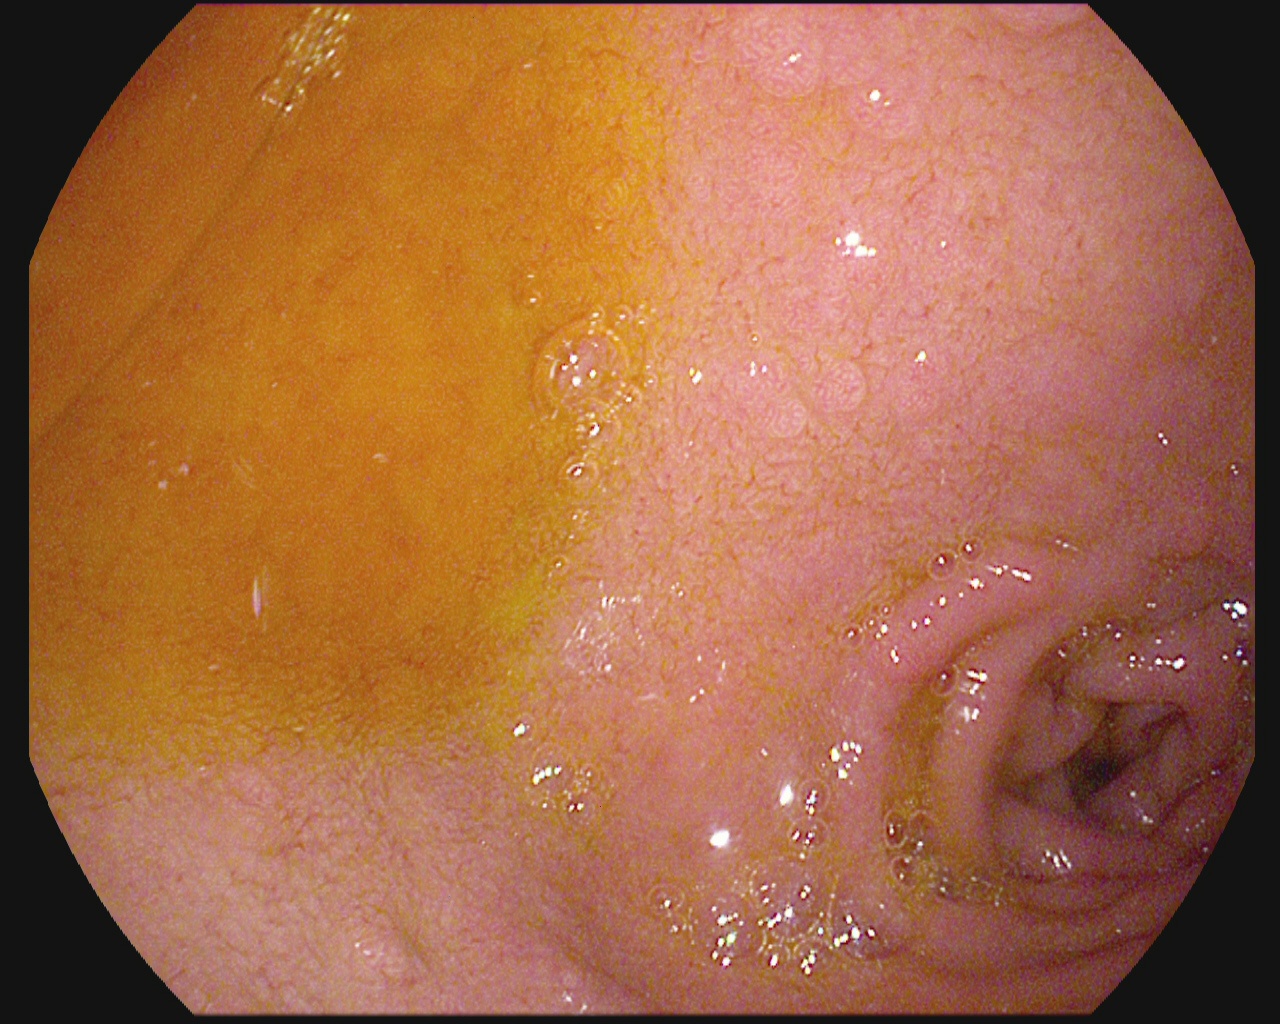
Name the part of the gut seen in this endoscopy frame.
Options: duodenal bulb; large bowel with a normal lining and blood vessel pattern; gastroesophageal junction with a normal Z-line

duodenal bulb